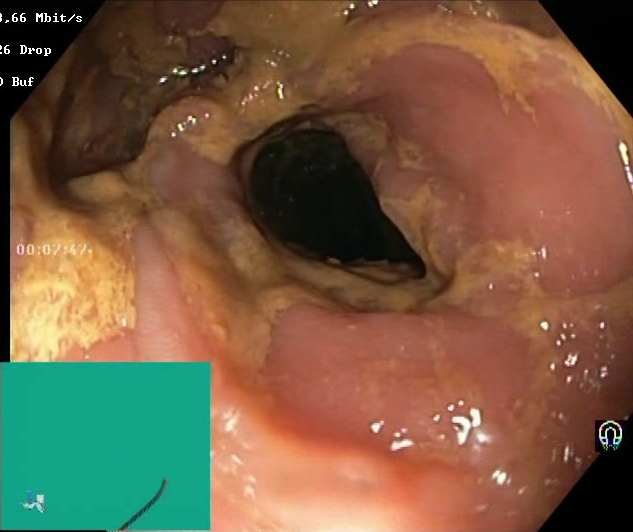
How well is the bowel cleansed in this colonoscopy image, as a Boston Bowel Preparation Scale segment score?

Boston Bowel Preparation Scale score 0–1 (inadequate preparation)